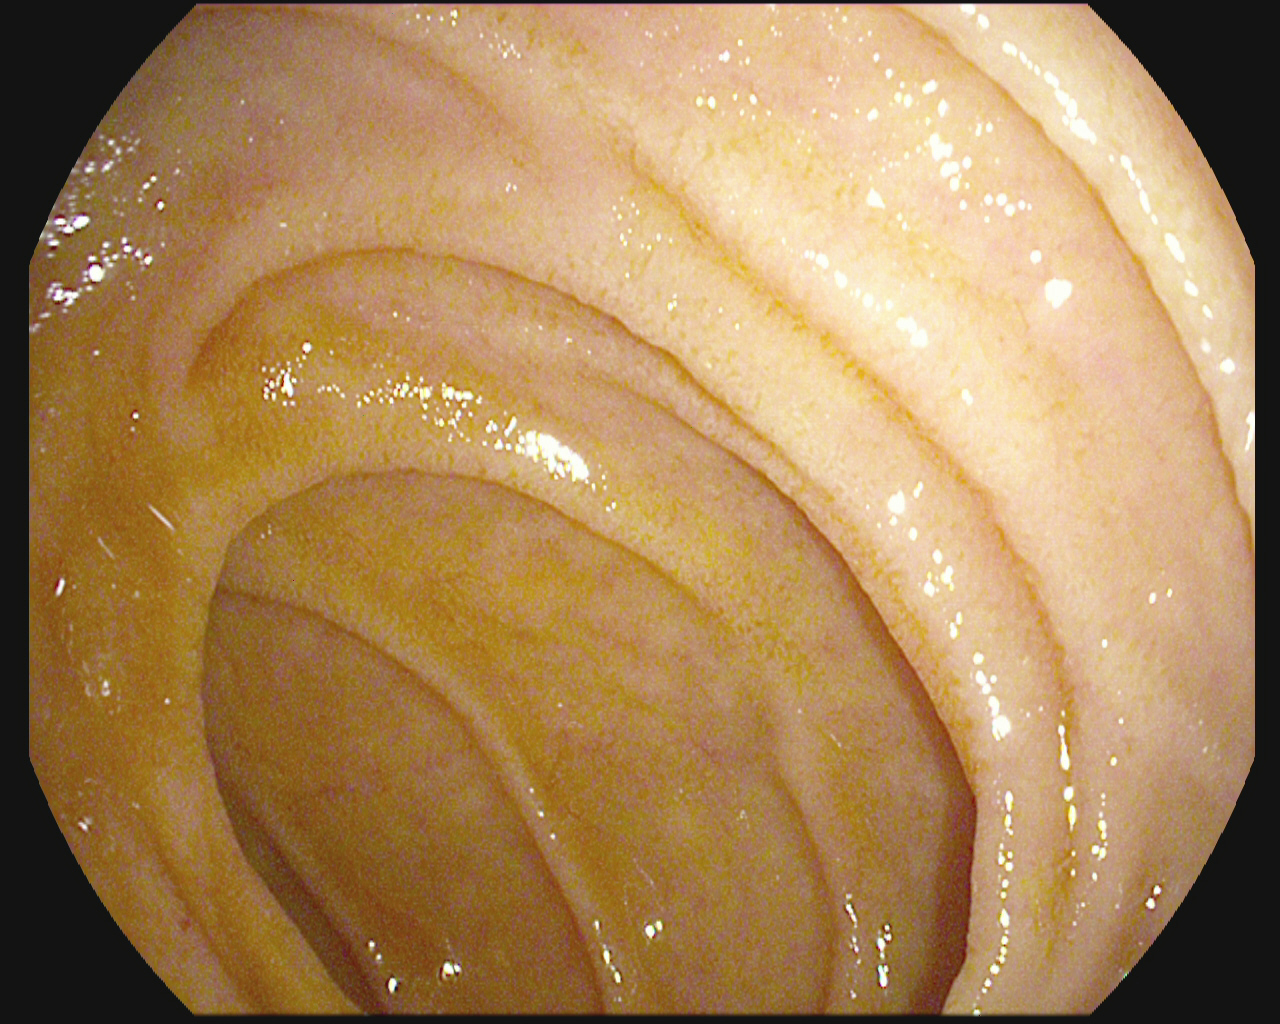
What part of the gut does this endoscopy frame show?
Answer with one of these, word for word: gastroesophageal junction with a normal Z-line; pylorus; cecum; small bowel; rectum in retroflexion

small bowel